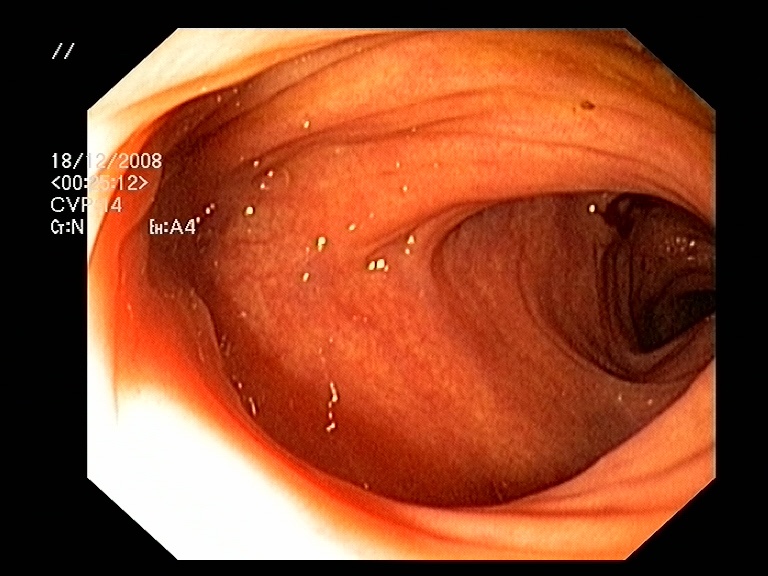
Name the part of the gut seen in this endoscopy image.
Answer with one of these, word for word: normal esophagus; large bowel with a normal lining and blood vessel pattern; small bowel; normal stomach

large bowel with a normal lining and blood vessel pattern